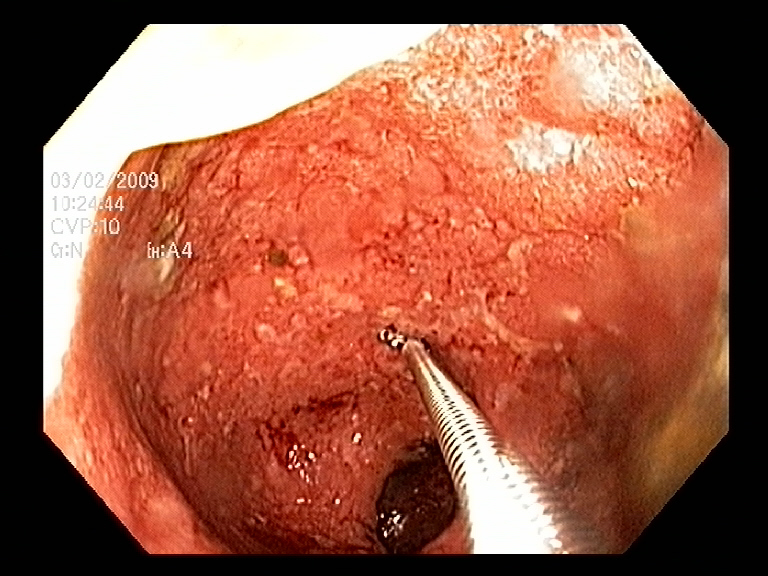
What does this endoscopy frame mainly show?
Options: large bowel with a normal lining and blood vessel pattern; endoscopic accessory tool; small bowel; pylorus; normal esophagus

endoscopic accessory tool